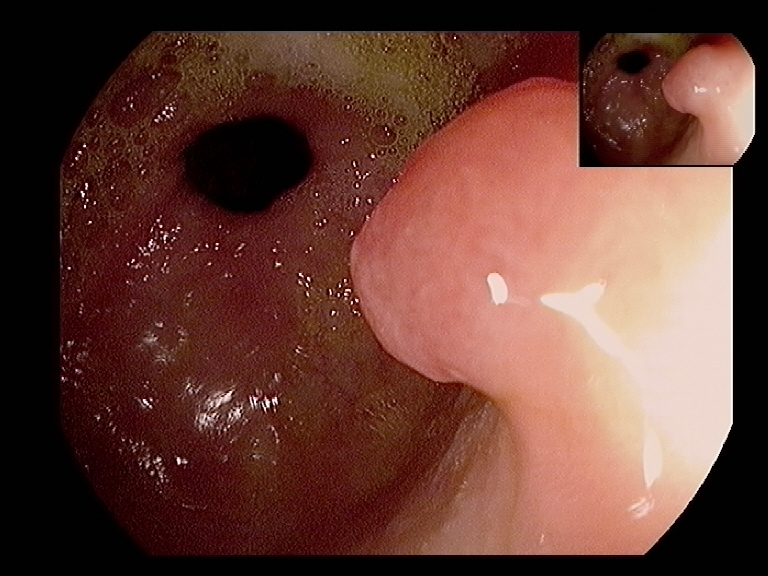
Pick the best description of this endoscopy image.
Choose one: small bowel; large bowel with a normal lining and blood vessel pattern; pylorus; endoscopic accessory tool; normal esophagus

pylorus